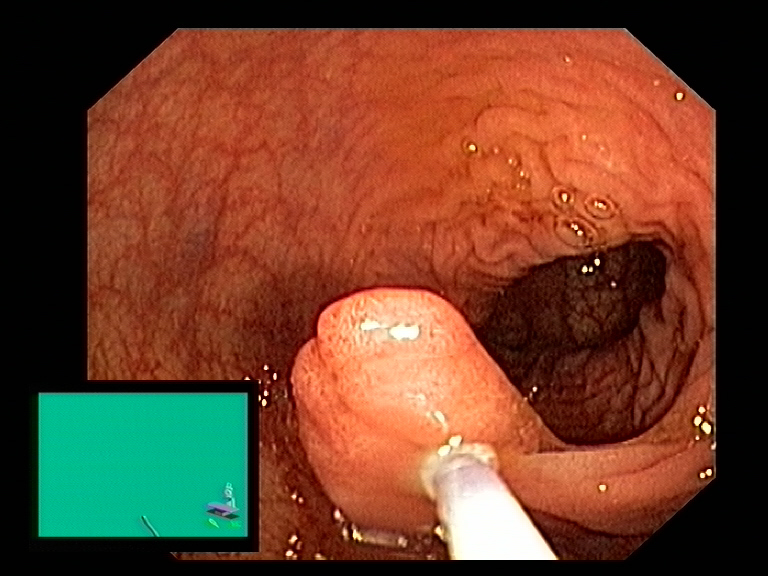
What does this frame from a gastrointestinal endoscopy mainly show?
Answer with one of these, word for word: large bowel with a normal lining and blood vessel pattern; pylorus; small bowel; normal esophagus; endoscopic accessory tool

endoscopic accessory tool